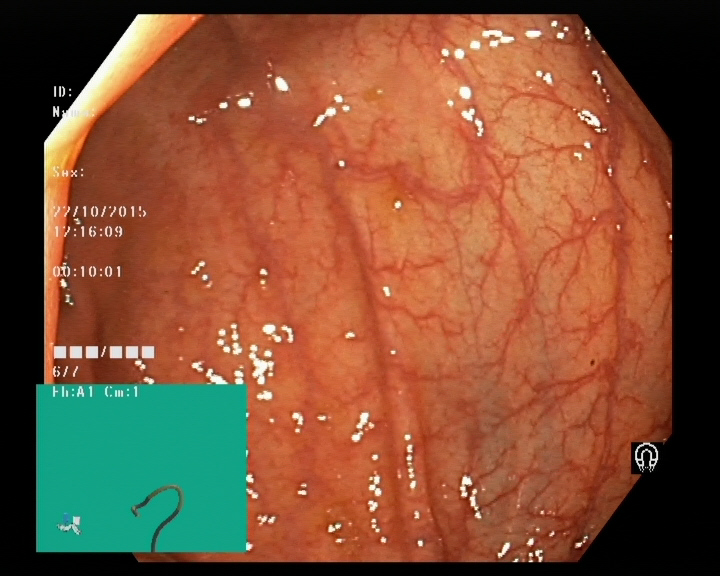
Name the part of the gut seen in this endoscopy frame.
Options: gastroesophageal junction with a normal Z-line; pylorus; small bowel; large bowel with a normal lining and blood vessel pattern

large bowel with a normal lining and blood vessel pattern